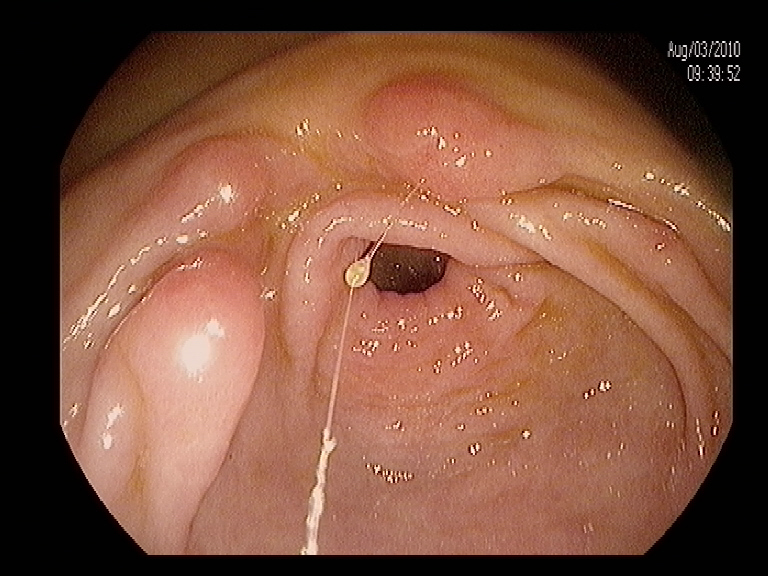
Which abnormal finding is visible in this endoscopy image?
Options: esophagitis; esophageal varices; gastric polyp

gastric polyp